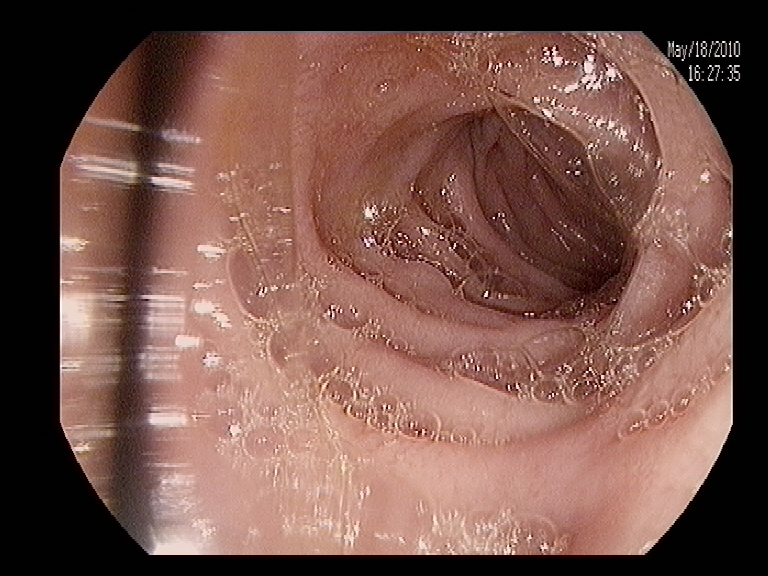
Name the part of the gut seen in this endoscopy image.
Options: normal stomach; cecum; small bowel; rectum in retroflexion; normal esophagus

small bowel